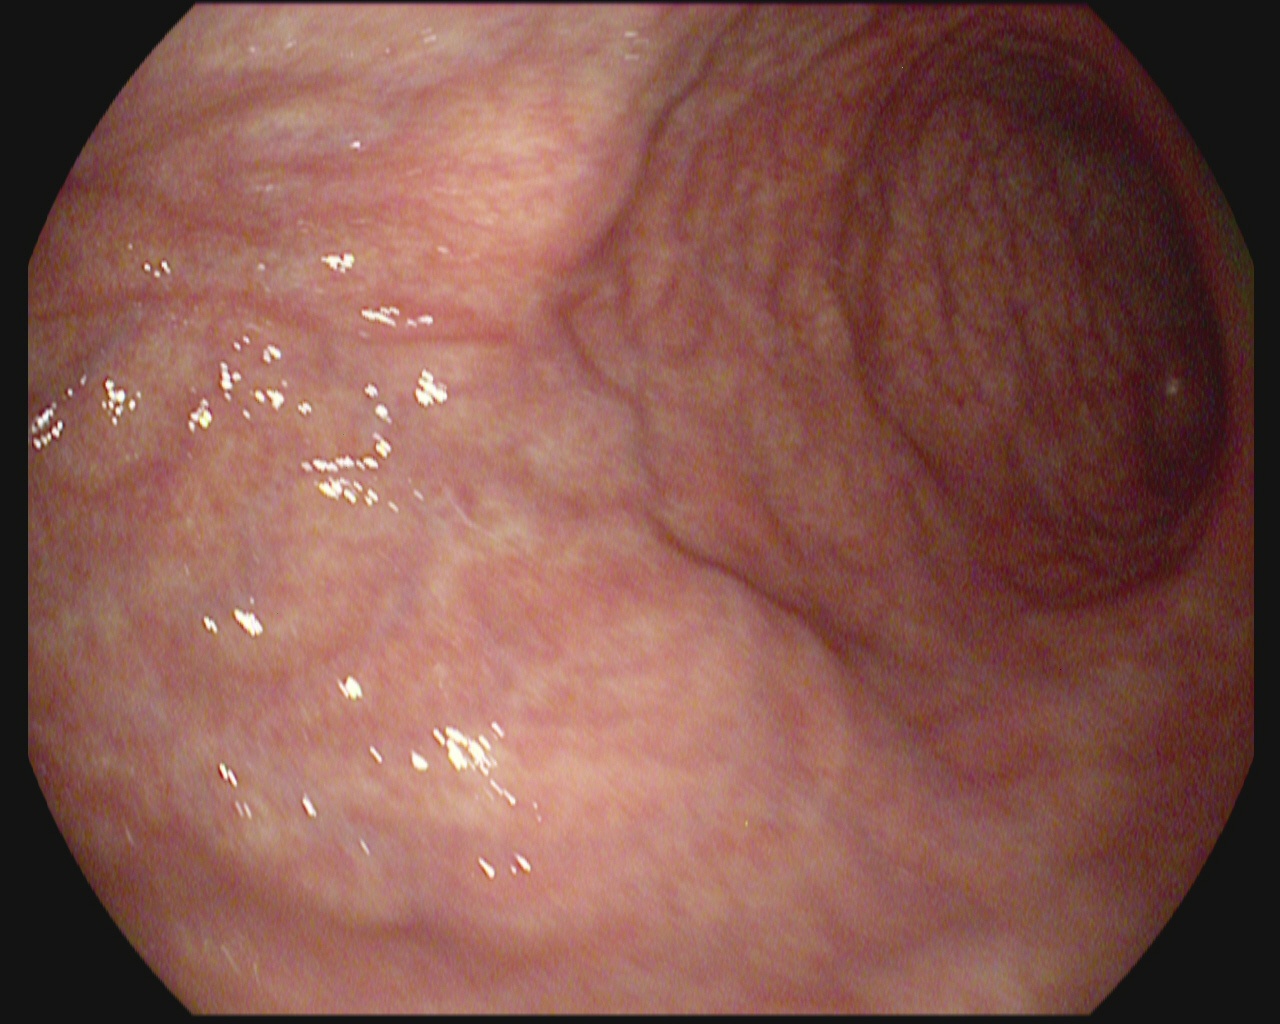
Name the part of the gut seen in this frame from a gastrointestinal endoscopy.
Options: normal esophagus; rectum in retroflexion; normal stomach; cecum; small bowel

normal stomach